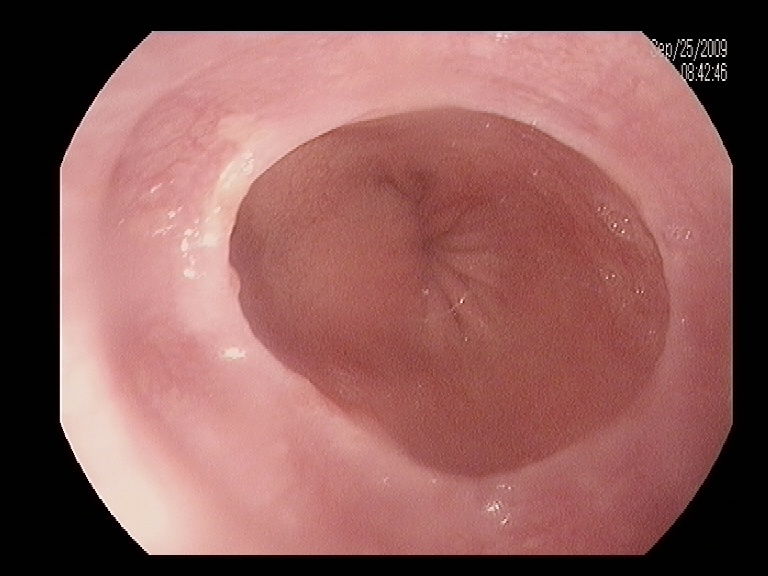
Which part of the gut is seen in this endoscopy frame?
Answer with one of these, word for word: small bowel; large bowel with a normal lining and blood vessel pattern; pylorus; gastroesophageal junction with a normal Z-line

gastroesophageal junction with a normal Z-line